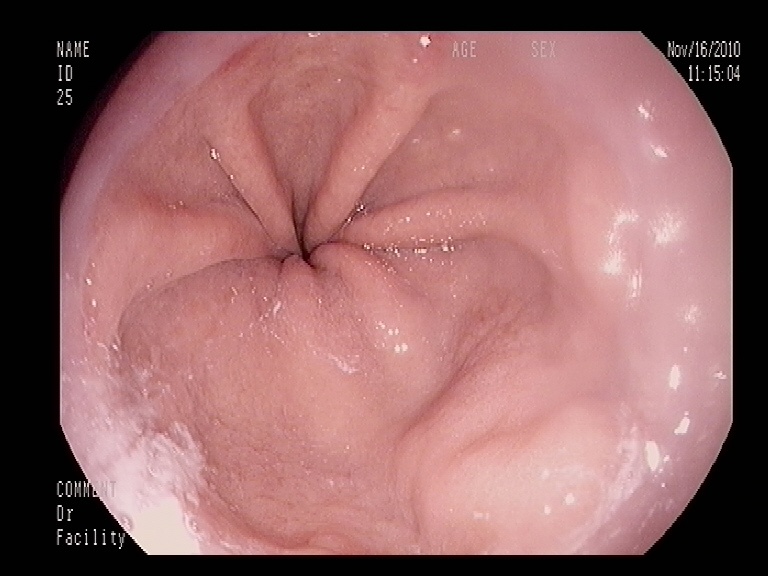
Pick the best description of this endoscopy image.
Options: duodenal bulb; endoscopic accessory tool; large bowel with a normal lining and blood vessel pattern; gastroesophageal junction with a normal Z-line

gastroesophageal junction with a normal Z-line